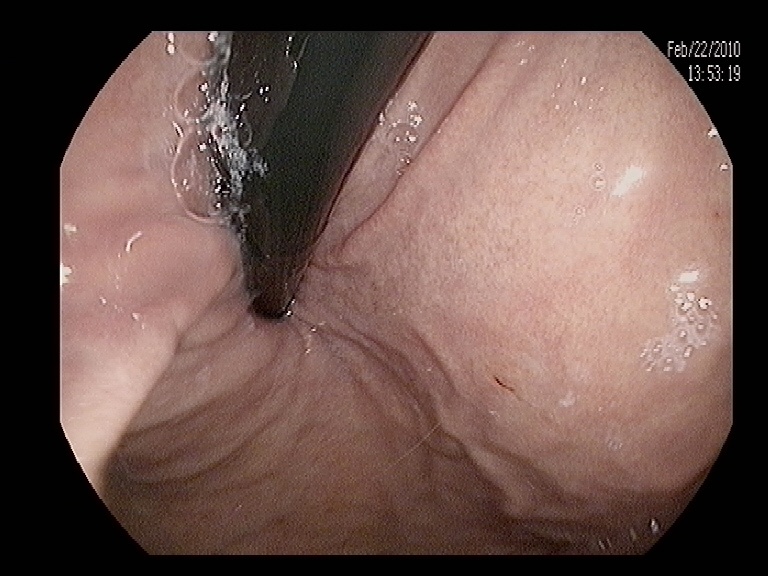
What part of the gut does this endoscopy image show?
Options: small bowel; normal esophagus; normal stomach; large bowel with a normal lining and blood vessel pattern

normal stomach